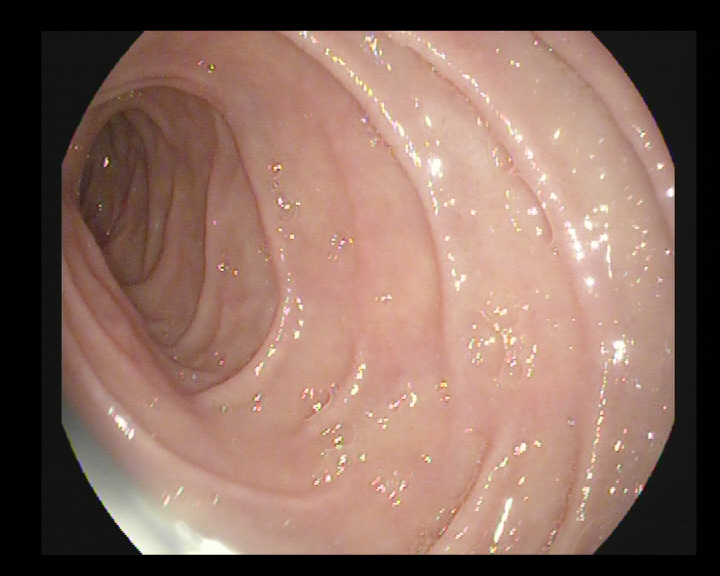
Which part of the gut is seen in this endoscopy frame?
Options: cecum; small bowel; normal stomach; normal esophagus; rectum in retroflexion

small bowel